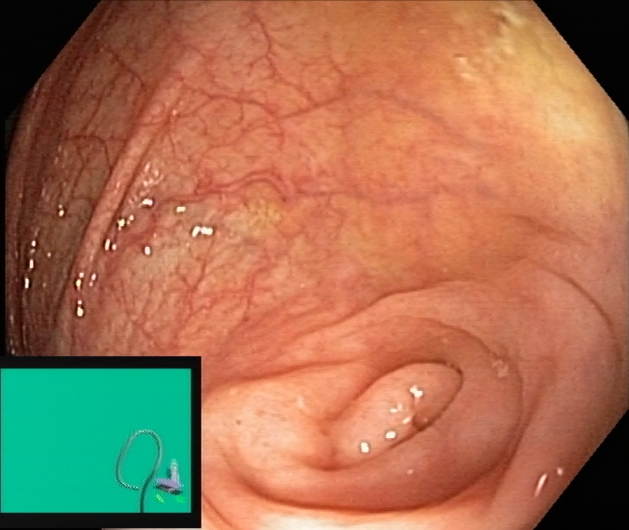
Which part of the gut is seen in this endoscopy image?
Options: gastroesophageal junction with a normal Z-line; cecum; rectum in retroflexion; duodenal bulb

cecum